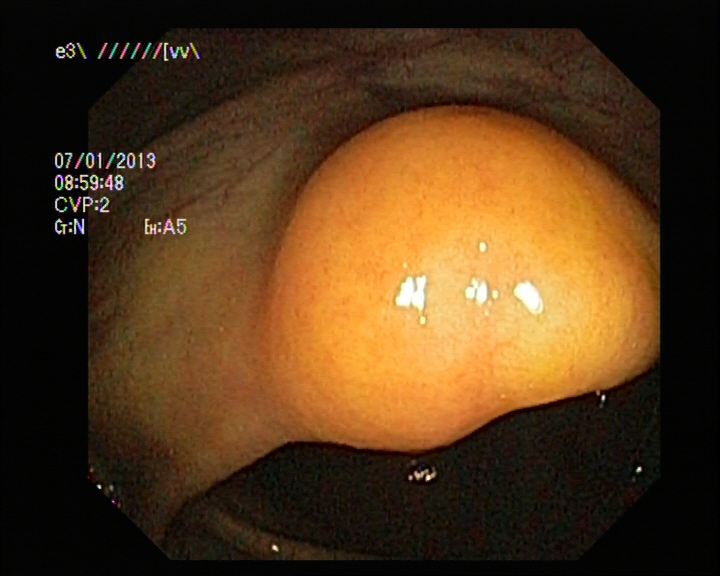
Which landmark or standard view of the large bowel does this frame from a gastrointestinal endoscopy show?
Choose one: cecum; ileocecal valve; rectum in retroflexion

ileocecal valve